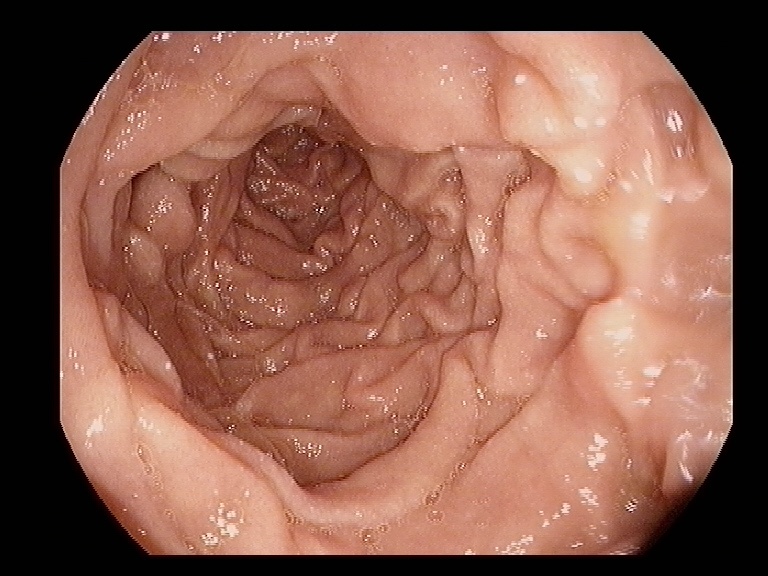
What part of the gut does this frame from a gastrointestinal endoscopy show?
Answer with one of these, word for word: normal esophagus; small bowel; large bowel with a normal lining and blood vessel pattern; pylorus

small bowel